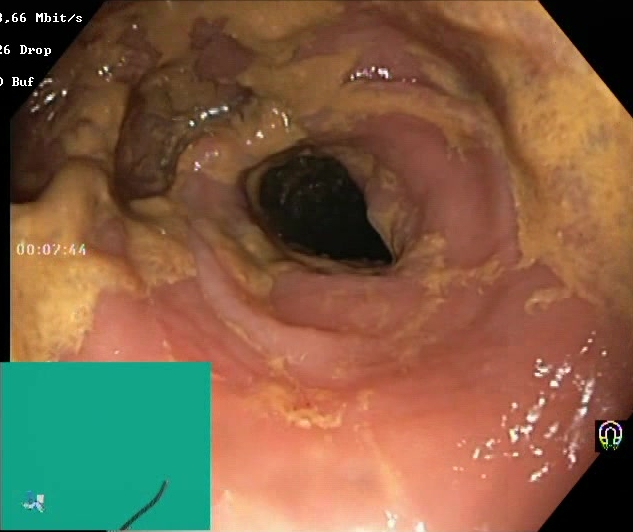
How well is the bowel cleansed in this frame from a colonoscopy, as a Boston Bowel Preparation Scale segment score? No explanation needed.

Boston Bowel Preparation Scale score 0–1 (inadequate preparation)